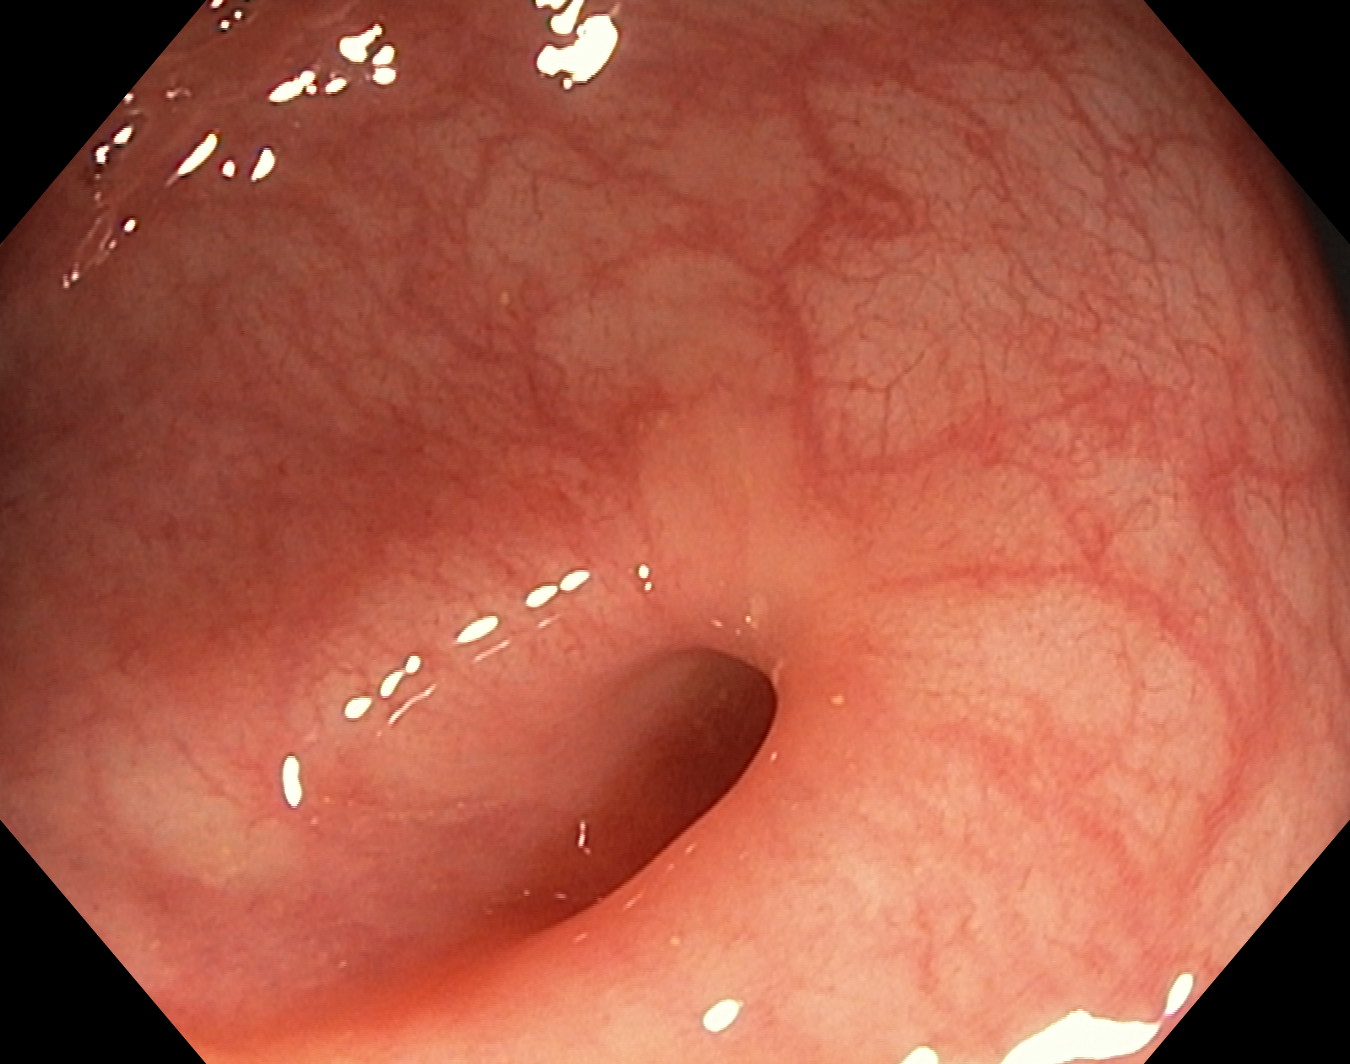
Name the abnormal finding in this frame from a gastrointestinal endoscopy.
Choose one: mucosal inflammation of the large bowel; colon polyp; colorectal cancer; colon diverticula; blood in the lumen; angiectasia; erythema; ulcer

colon diverticula